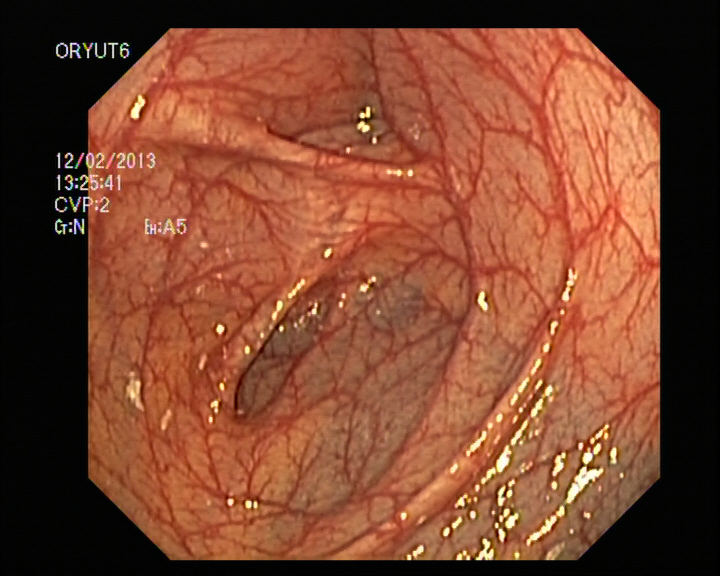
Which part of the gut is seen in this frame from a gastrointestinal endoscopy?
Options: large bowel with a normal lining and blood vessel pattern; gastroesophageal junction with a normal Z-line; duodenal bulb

large bowel with a normal lining and blood vessel pattern